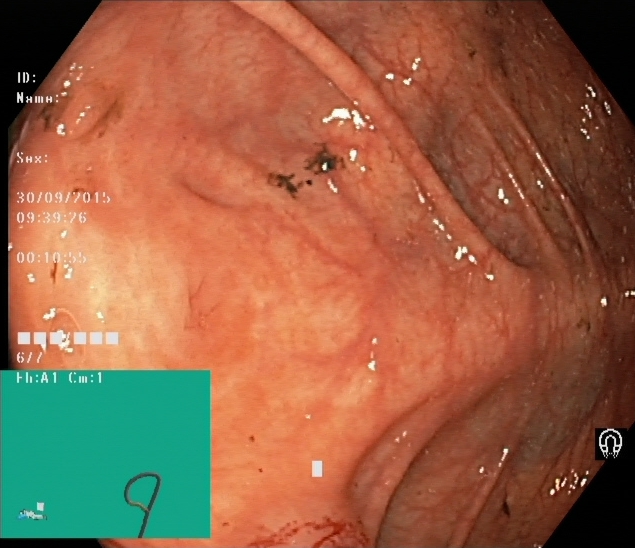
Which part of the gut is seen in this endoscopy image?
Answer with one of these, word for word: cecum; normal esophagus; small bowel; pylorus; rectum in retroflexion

cecum